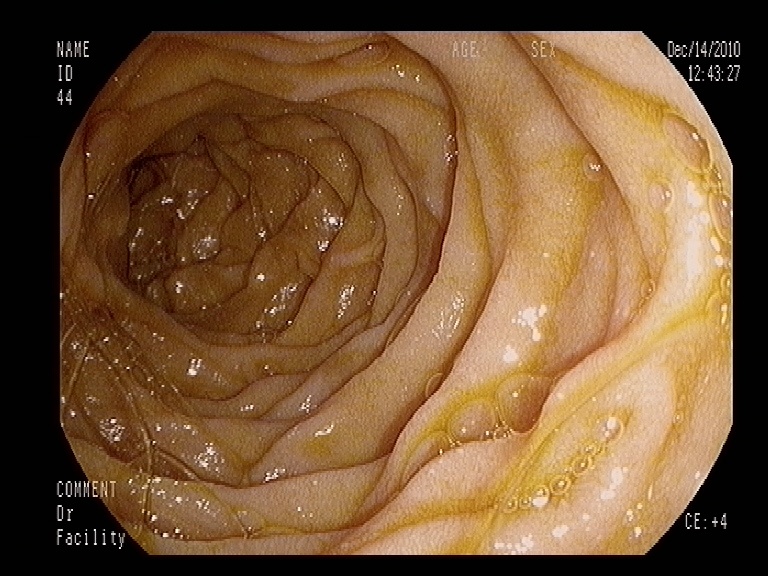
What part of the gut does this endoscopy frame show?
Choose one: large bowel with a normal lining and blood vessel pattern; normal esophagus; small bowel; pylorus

small bowel